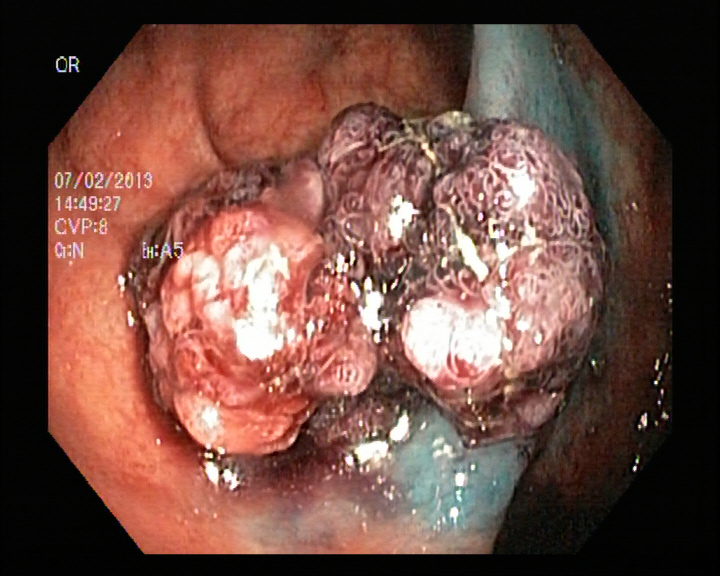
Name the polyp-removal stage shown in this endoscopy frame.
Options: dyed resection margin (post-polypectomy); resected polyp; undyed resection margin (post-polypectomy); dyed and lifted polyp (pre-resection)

resected polyp